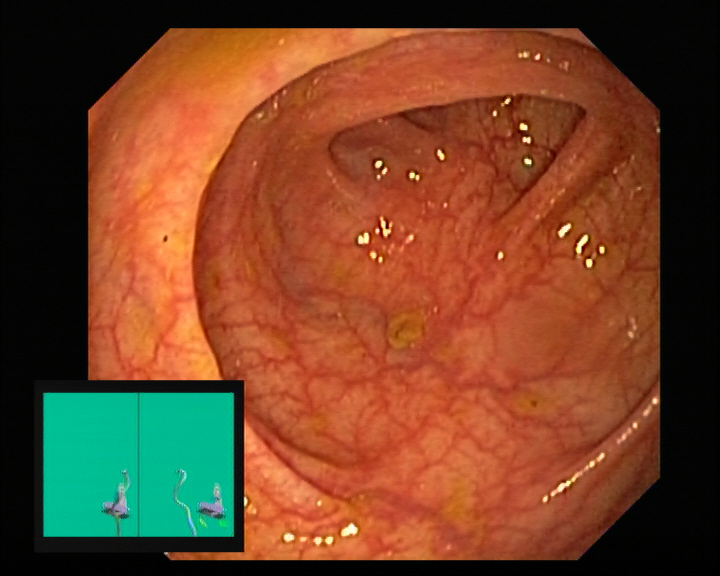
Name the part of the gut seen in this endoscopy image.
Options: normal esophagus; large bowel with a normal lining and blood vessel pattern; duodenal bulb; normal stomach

large bowel with a normal lining and blood vessel pattern